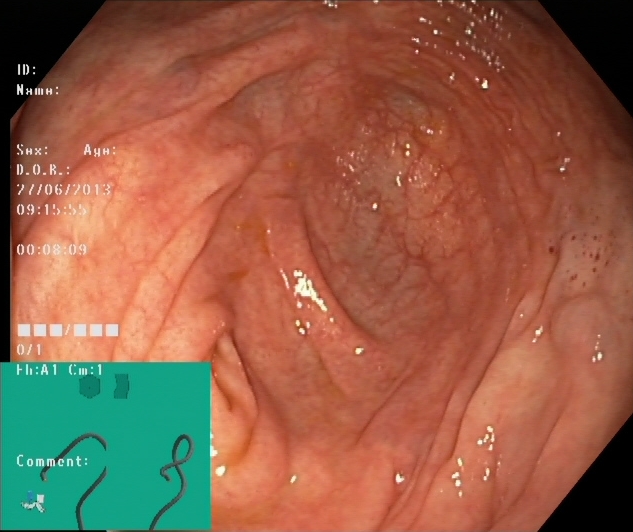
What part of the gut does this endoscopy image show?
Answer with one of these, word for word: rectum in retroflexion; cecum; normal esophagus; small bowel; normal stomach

cecum